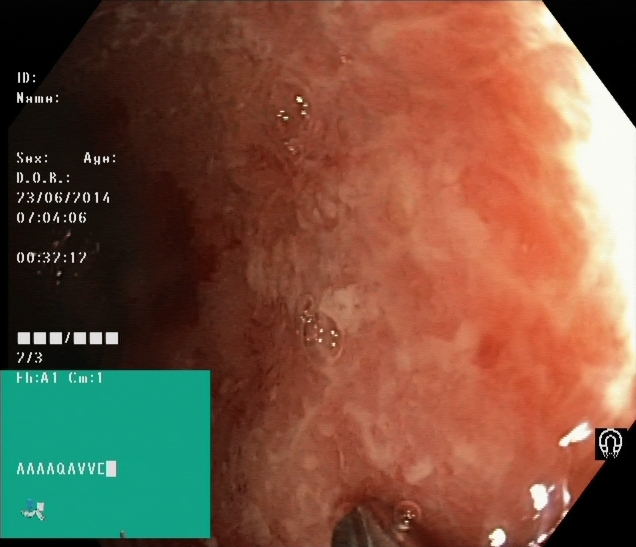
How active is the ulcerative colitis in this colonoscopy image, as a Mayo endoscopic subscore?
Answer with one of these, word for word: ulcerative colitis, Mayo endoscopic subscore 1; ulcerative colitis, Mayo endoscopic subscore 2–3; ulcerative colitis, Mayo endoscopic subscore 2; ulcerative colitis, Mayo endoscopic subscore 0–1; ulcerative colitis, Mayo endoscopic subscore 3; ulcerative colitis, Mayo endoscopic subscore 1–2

ulcerative colitis, Mayo endoscopic subscore 2